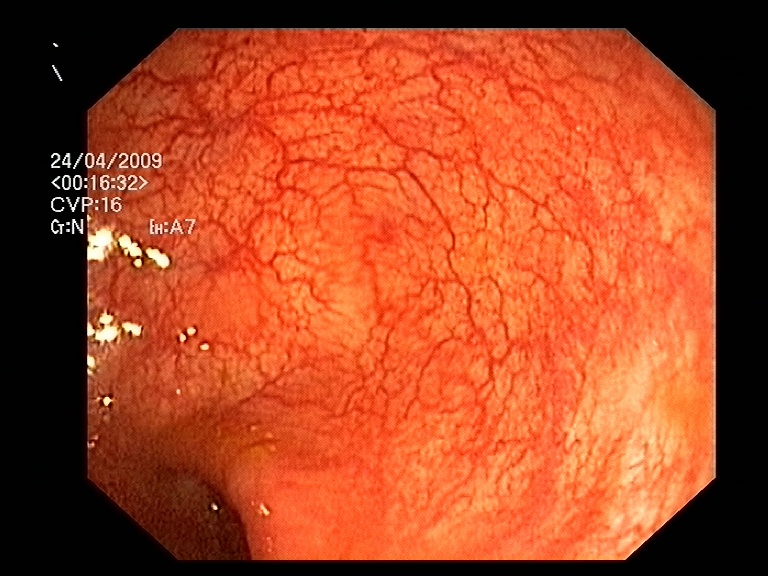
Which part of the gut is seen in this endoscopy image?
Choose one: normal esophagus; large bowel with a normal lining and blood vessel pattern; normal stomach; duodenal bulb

large bowel with a normal lining and blood vessel pattern